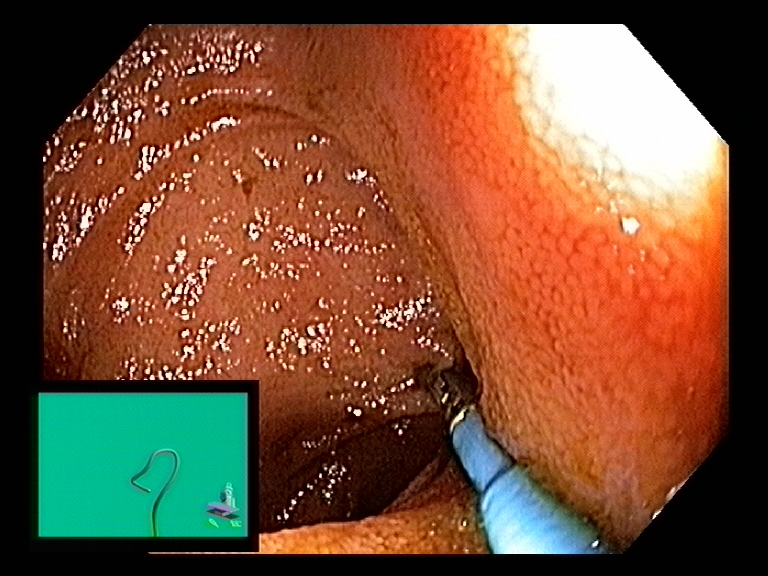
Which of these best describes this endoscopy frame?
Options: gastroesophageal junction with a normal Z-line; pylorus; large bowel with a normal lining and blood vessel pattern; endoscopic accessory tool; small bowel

endoscopic accessory tool